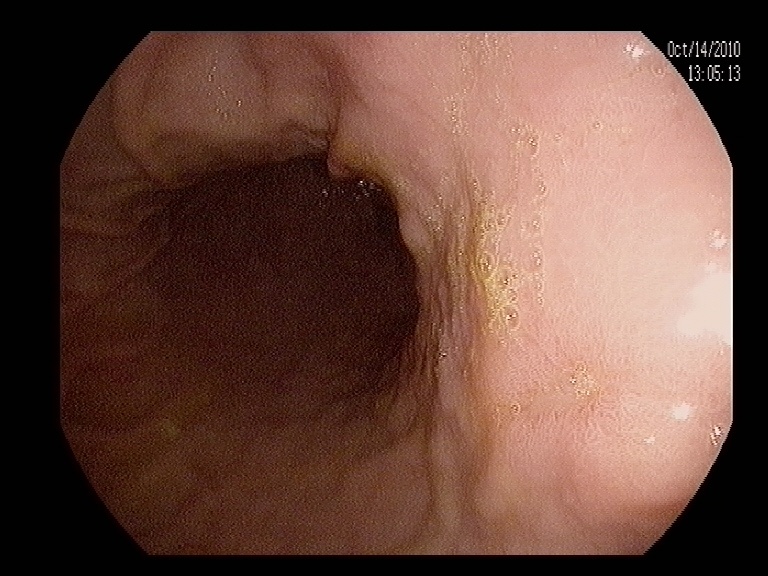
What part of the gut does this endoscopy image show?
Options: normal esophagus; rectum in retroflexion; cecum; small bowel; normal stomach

normal stomach